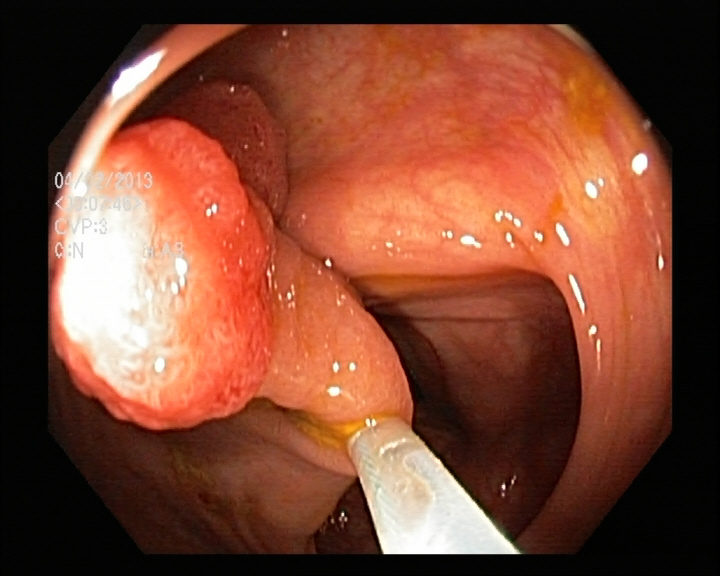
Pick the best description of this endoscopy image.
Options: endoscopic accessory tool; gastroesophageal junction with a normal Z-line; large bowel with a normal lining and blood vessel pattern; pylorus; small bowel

endoscopic accessory tool